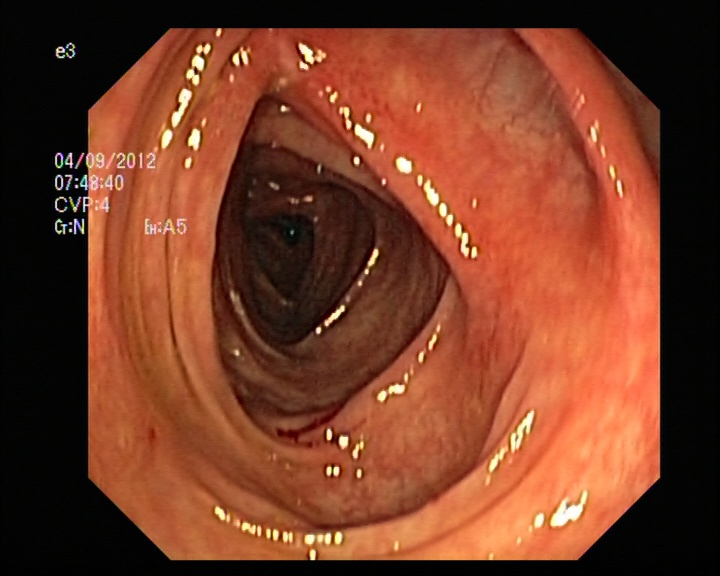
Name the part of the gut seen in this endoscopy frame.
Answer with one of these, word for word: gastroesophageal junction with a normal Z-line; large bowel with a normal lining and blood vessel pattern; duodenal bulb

large bowel with a normal lining and blood vessel pattern